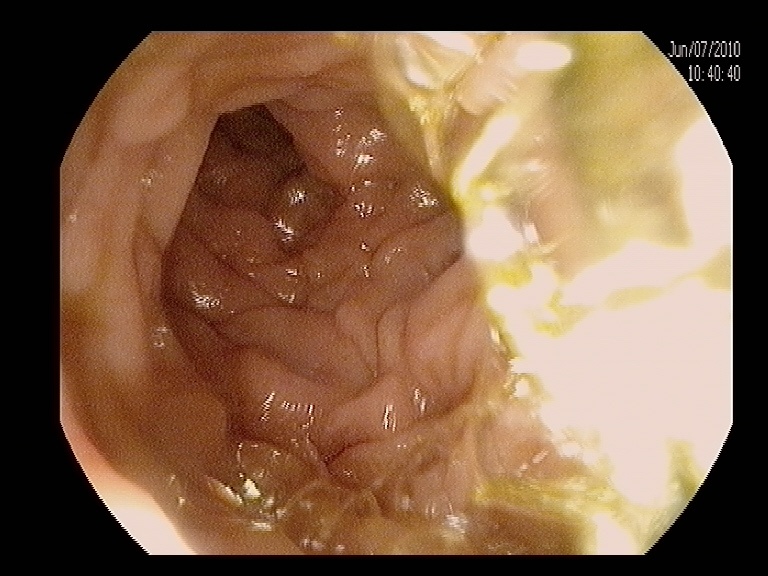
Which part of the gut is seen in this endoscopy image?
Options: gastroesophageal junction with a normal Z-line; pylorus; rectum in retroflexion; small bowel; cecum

small bowel